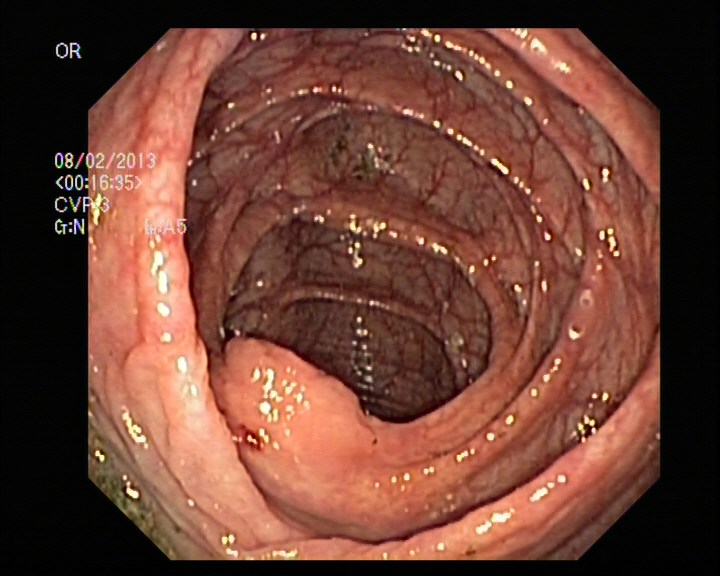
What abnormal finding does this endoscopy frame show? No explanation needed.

colon polyp